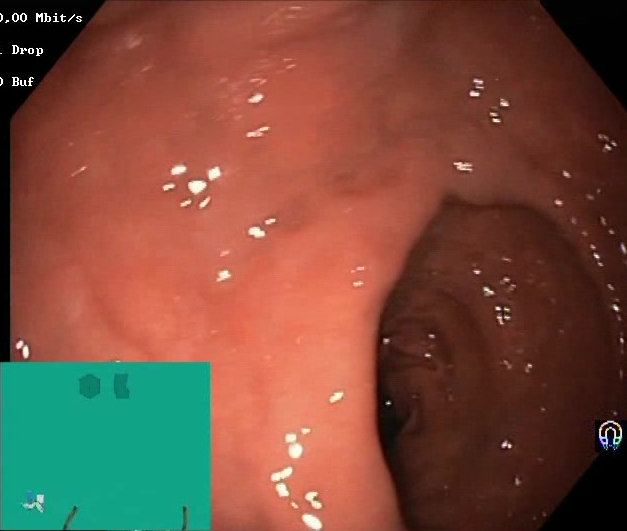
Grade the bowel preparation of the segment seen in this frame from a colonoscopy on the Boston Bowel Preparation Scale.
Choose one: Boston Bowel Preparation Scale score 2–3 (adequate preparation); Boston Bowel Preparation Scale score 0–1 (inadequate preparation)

Boston Bowel Preparation Scale score 2–3 (adequate preparation)